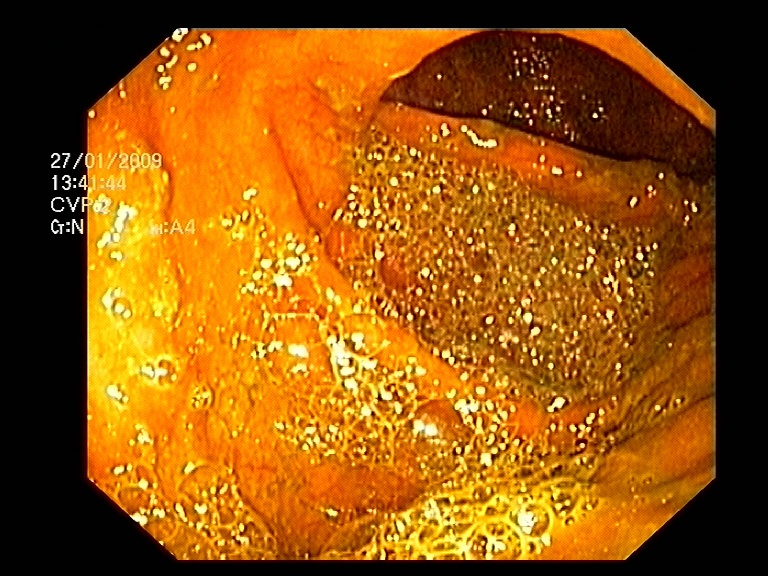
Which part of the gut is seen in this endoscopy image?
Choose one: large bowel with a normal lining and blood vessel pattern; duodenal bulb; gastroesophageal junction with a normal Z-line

large bowel with a normal lining and blood vessel pattern